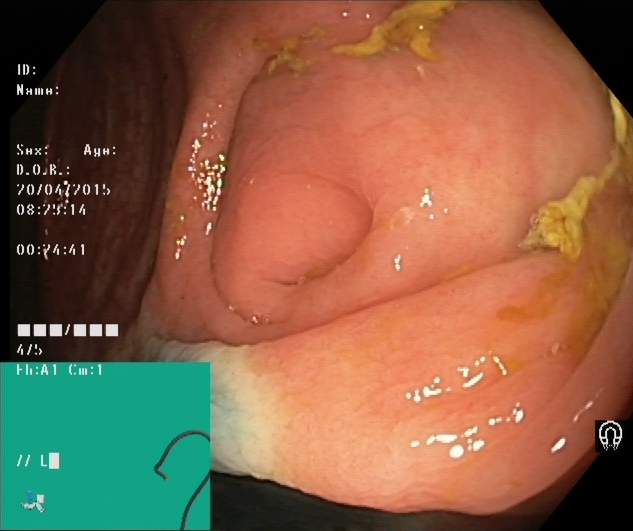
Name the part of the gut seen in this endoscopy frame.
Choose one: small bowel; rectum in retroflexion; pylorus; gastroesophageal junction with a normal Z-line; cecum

cecum